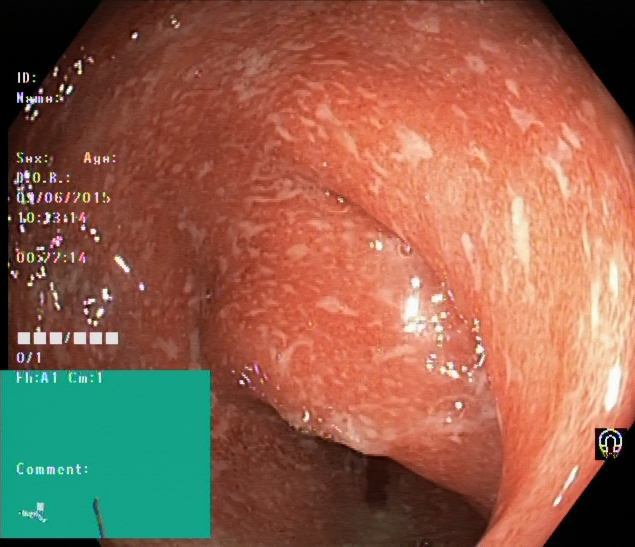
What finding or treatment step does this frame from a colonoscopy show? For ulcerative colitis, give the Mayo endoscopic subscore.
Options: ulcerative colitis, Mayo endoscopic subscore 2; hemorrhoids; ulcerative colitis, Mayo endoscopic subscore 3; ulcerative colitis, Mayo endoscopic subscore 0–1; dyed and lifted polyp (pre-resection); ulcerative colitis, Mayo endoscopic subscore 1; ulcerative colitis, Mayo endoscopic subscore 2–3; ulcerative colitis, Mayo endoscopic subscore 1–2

ulcerative colitis, Mayo endoscopic subscore 2